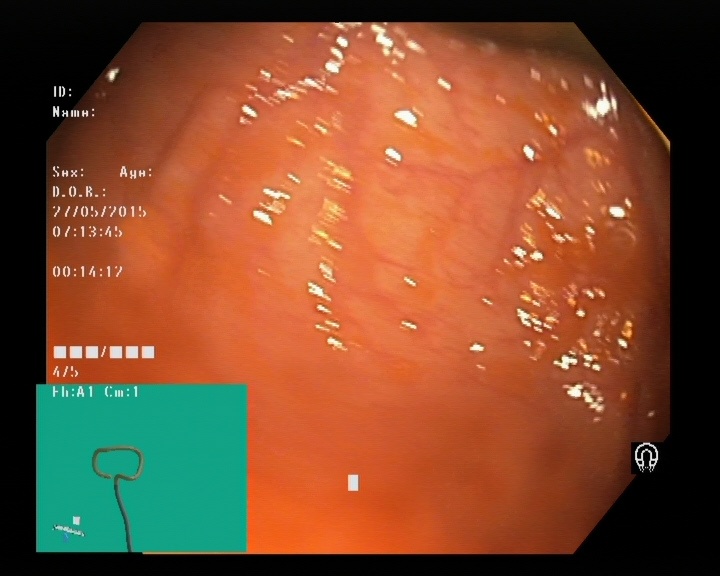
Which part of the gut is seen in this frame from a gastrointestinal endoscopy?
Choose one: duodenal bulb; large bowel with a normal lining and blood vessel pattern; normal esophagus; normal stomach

large bowel with a normal lining and blood vessel pattern